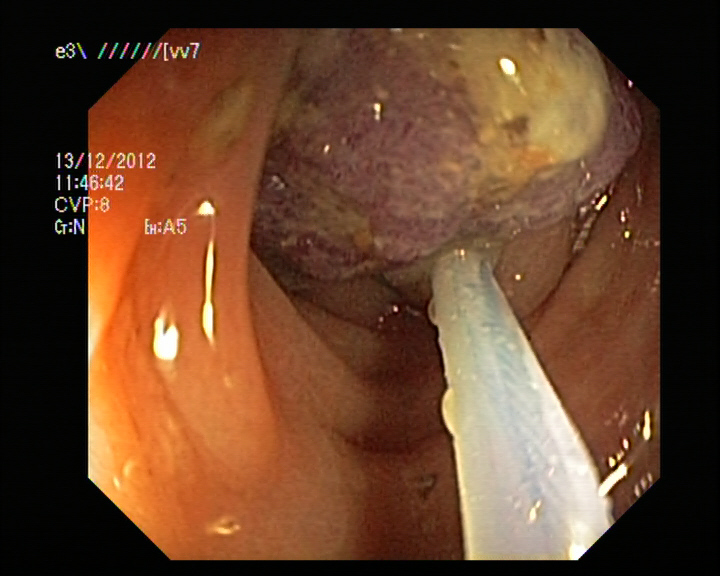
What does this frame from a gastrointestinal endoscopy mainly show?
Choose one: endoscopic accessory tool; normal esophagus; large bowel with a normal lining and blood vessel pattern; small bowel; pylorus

endoscopic accessory tool